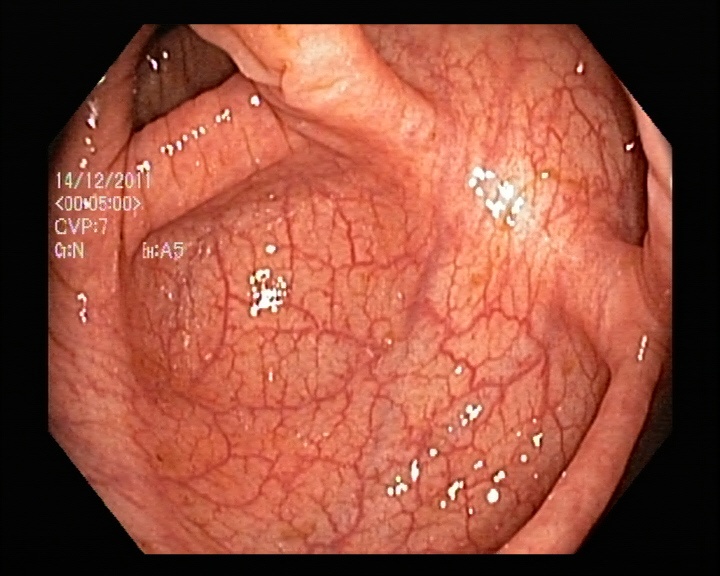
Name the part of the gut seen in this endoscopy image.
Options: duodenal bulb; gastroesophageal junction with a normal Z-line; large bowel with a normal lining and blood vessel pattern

large bowel with a normal lining and blood vessel pattern